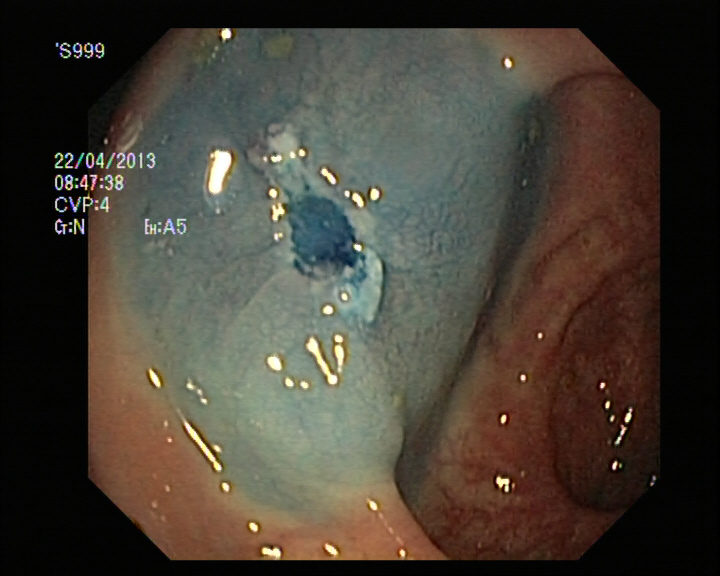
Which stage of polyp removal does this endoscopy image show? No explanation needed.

dyed resection margin (post-polypectomy)